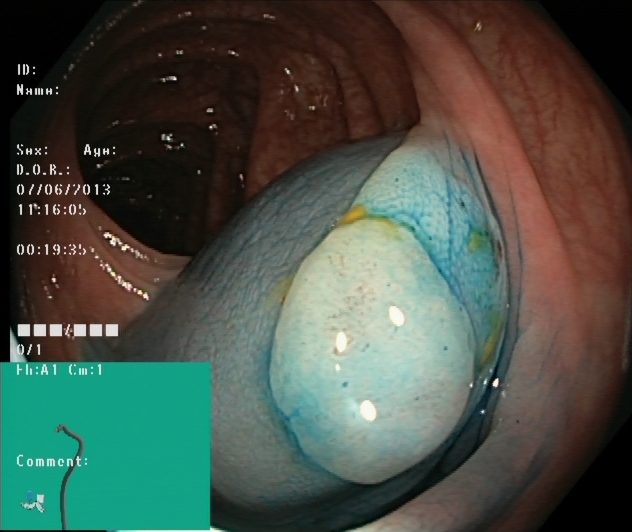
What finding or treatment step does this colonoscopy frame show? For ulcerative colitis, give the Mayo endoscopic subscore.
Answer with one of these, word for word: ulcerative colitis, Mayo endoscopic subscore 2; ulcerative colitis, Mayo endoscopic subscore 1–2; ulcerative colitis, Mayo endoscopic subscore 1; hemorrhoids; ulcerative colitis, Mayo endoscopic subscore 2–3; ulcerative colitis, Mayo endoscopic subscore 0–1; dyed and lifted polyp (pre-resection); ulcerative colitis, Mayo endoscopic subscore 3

dyed and lifted polyp (pre-resection)